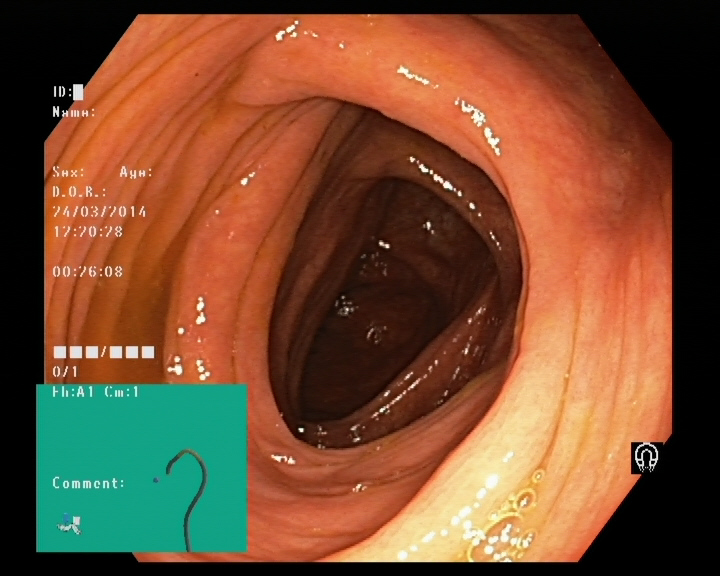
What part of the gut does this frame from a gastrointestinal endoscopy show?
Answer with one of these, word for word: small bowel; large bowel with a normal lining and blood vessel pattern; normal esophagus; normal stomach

large bowel with a normal lining and blood vessel pattern